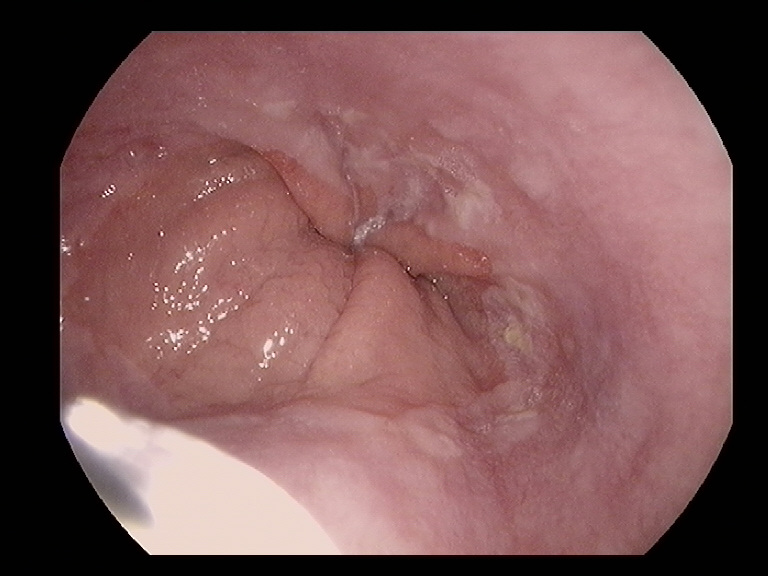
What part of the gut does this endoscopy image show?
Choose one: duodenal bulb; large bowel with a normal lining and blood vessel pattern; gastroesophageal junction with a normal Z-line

gastroesophageal junction with a normal Z-line